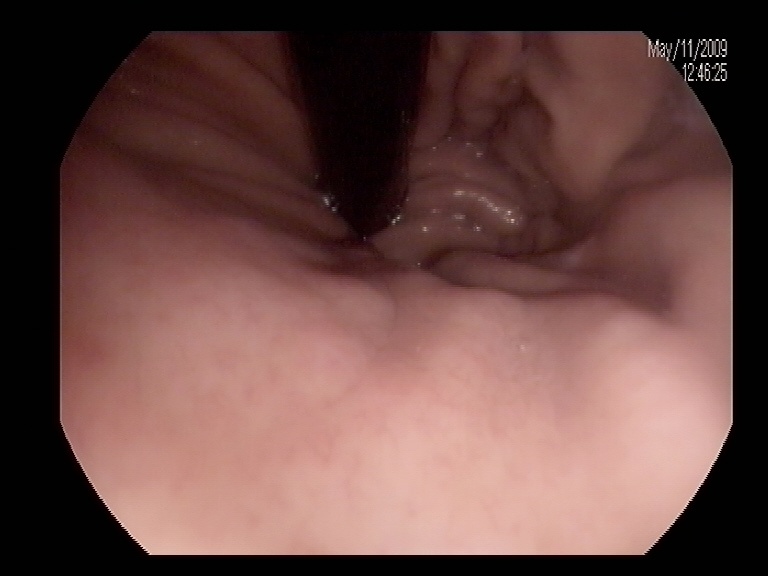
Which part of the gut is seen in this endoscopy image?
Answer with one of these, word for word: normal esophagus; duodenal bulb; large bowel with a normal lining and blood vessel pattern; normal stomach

normal stomach